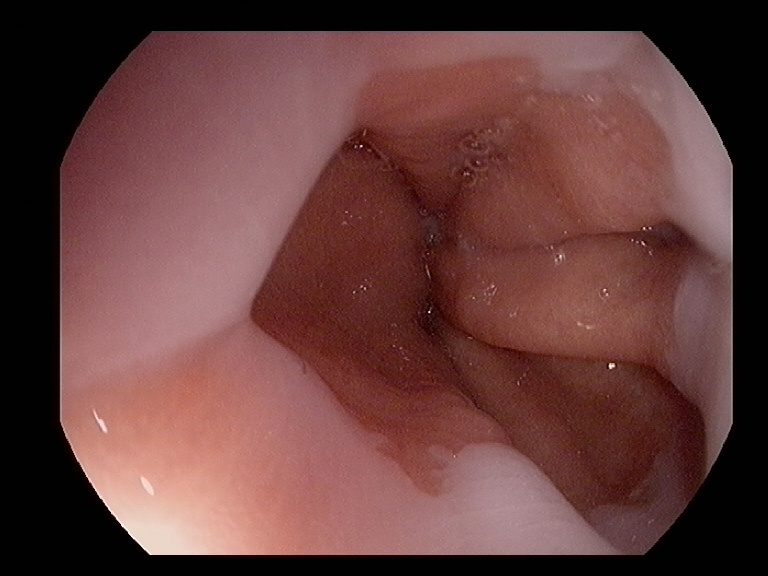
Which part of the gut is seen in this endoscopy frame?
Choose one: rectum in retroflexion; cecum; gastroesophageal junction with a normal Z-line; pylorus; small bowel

gastroesophageal junction with a normal Z-line